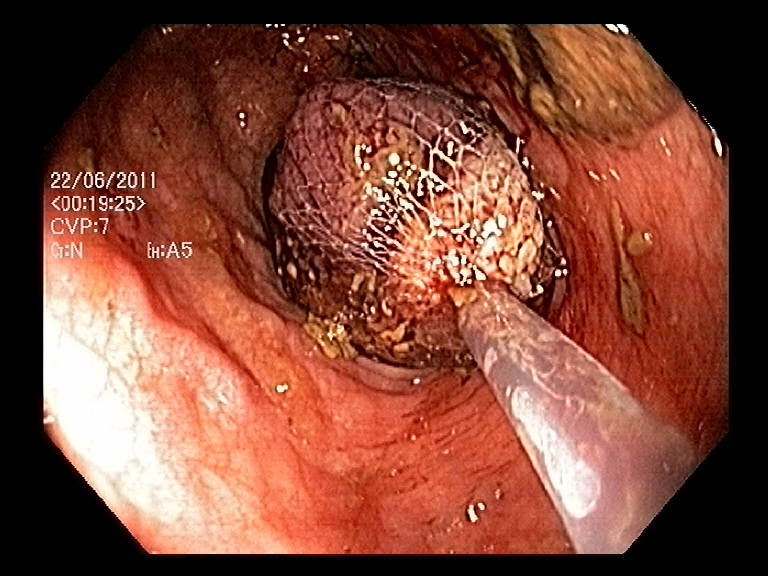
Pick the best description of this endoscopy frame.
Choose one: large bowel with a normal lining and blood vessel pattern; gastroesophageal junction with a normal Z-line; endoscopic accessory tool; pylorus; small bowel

endoscopic accessory tool